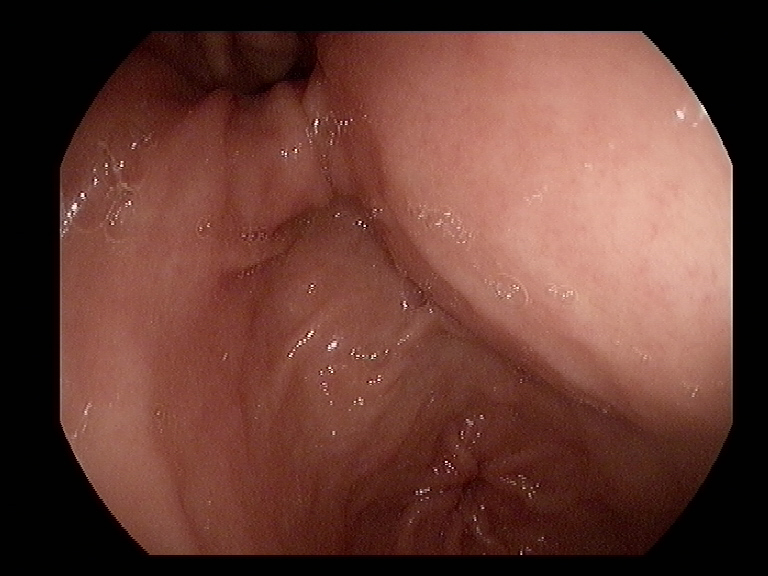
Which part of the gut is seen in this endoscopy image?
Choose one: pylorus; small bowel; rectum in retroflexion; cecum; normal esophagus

pylorus